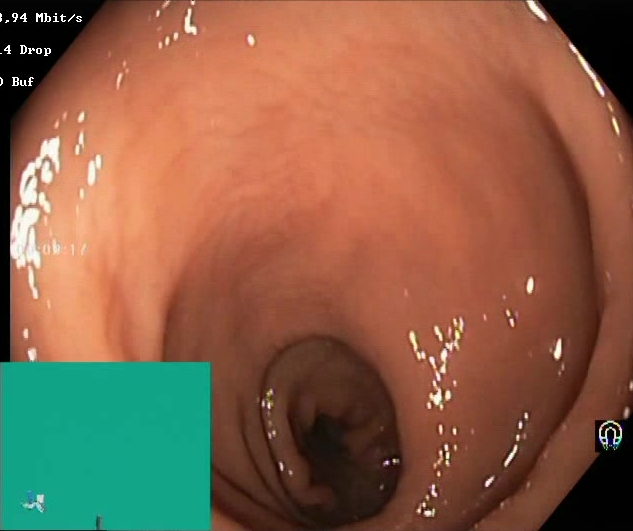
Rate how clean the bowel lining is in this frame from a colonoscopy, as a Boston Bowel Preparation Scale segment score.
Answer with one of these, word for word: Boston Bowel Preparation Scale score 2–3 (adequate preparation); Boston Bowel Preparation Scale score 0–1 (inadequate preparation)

Boston Bowel Preparation Scale score 2–3 (adequate preparation)